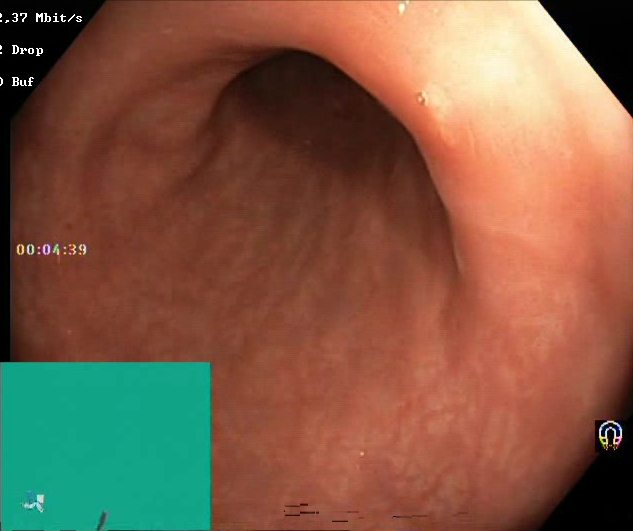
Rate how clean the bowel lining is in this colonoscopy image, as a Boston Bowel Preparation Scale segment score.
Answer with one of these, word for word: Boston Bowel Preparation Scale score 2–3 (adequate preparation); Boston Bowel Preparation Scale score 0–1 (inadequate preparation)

Boston Bowel Preparation Scale score 2–3 (adequate preparation)